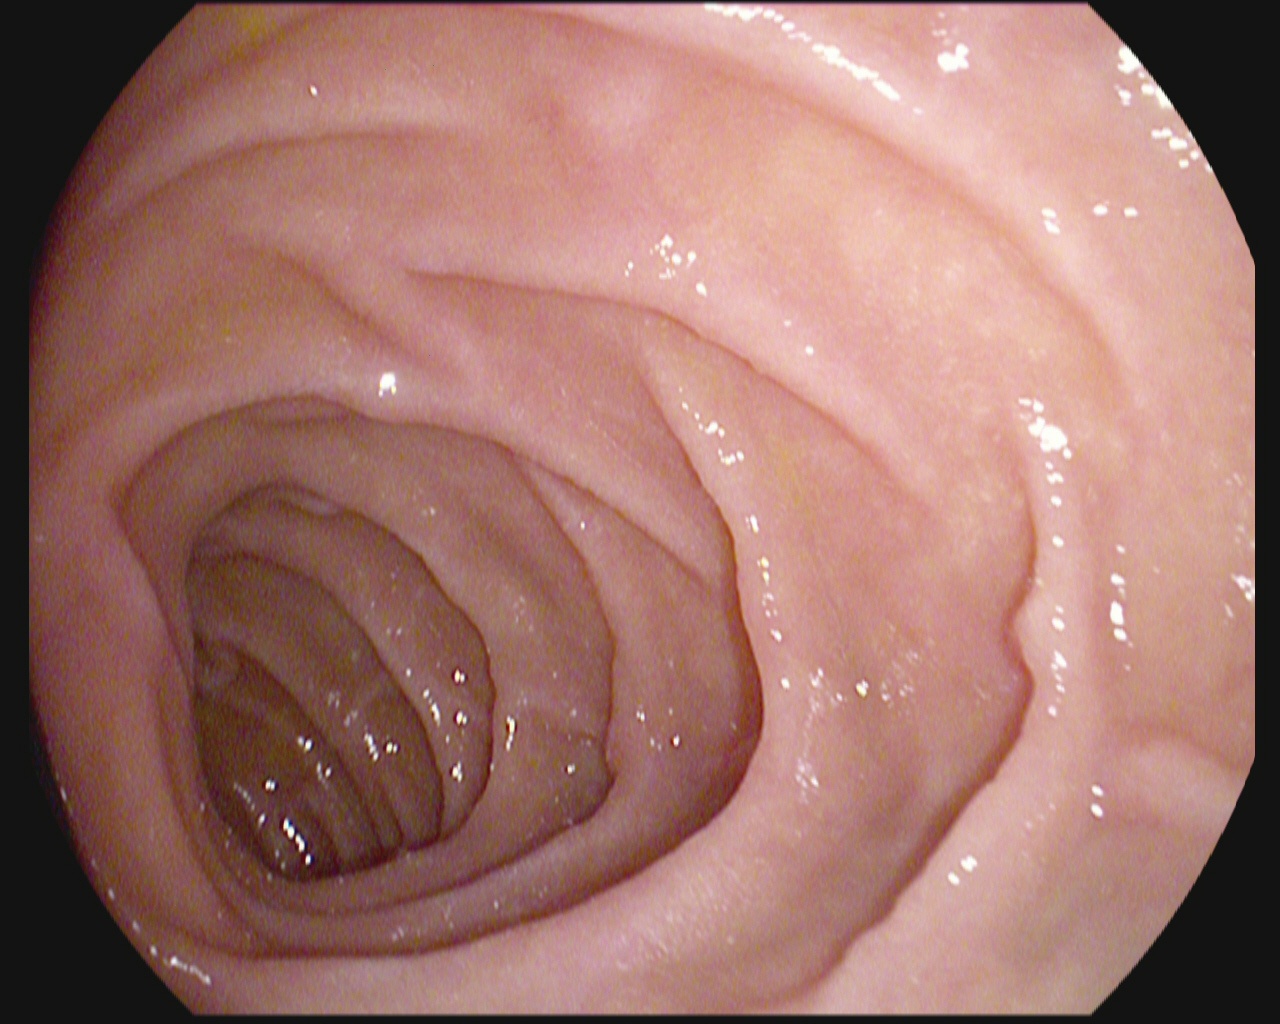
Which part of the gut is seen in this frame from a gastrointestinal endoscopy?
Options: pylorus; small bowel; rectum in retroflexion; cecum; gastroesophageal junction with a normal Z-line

small bowel